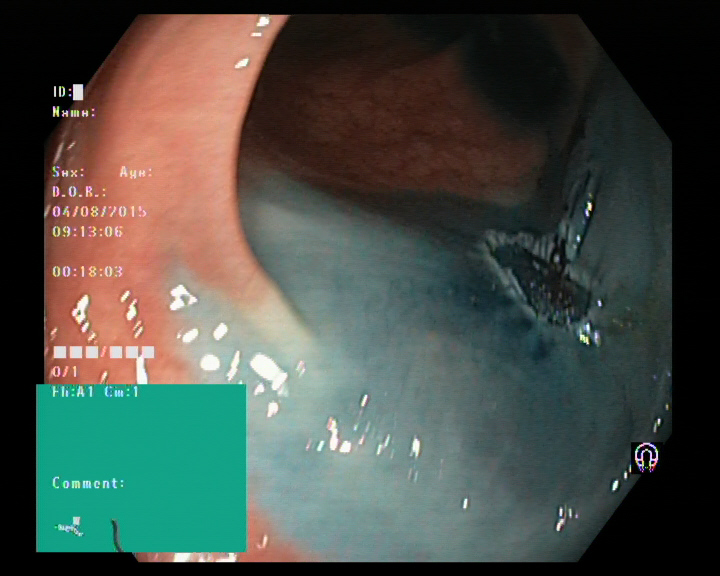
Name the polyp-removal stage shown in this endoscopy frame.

dyed resection margin (post-polypectomy)